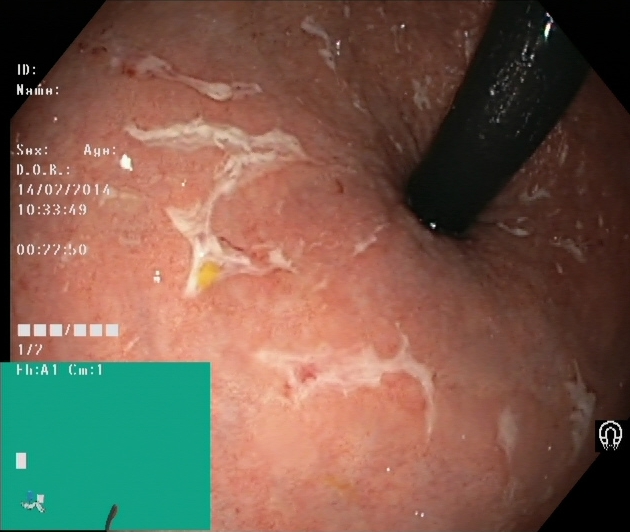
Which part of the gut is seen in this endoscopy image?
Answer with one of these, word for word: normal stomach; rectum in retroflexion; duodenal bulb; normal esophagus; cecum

rectum in retroflexion